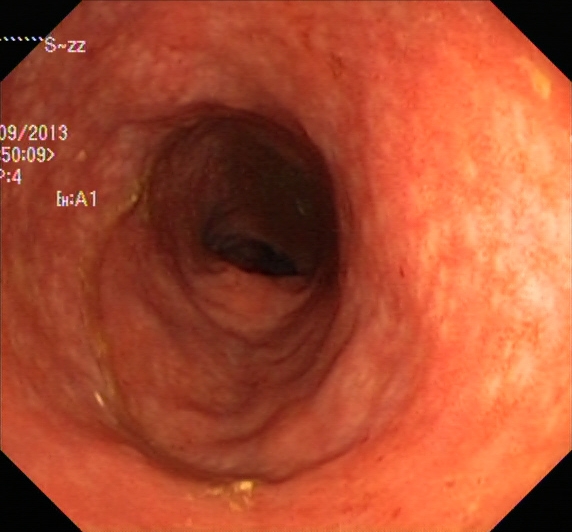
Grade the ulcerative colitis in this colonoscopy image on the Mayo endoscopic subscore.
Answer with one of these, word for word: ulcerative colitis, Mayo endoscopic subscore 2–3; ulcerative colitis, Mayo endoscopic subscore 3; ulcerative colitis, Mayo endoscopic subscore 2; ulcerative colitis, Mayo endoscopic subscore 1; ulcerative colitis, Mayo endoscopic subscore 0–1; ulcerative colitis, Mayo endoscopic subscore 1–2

ulcerative colitis, Mayo endoscopic subscore 1